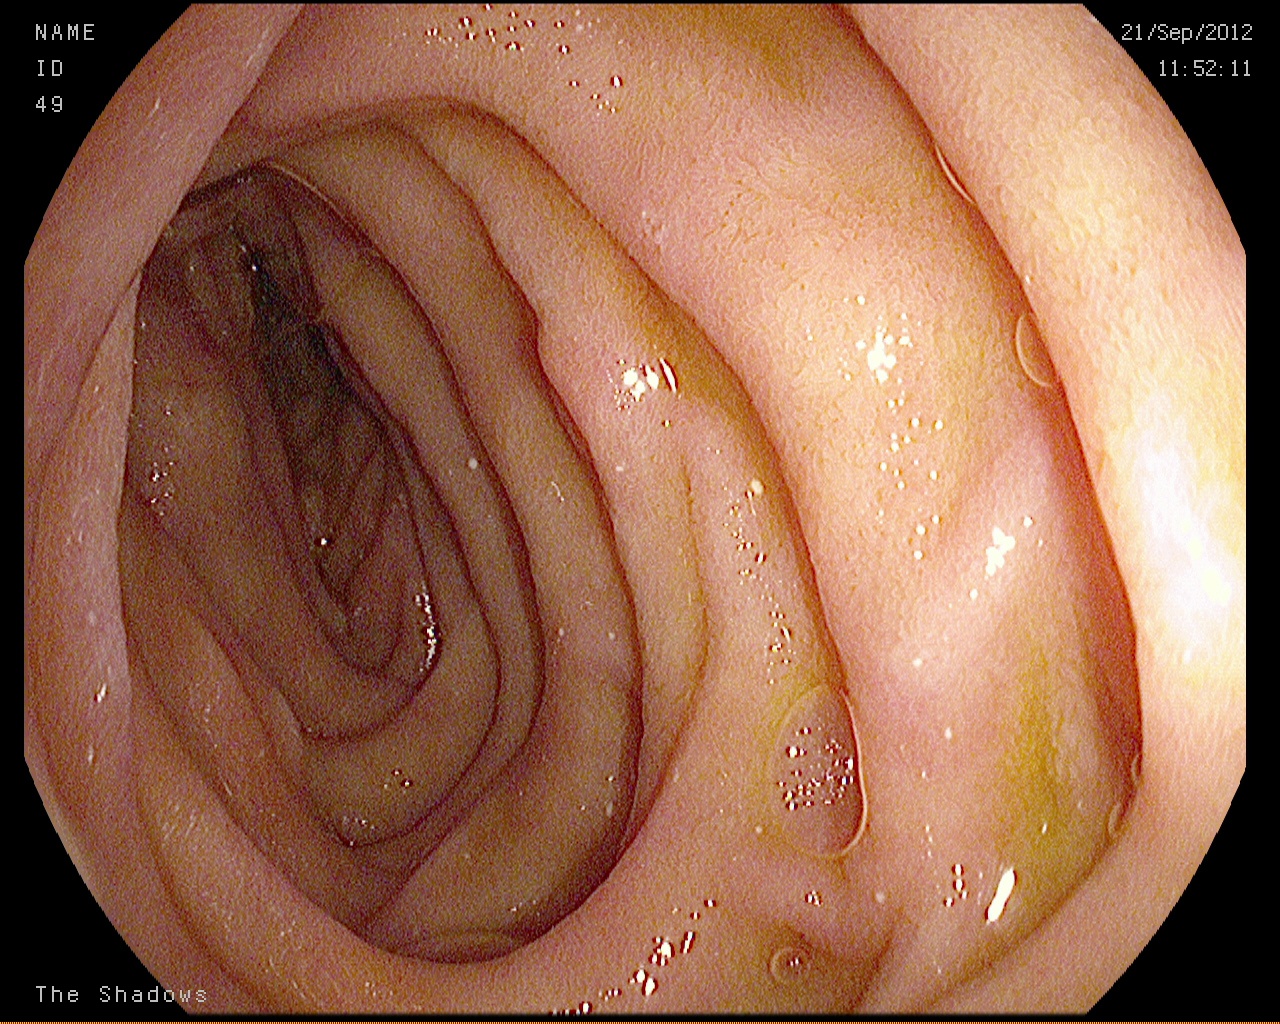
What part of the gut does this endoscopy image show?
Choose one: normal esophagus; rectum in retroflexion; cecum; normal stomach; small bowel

small bowel